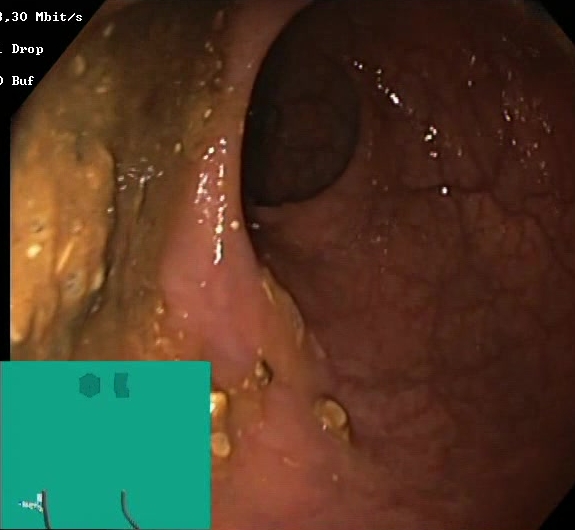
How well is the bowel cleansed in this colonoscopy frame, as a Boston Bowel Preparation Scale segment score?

Boston Bowel Preparation Scale score 0–1 (inadequate preparation)